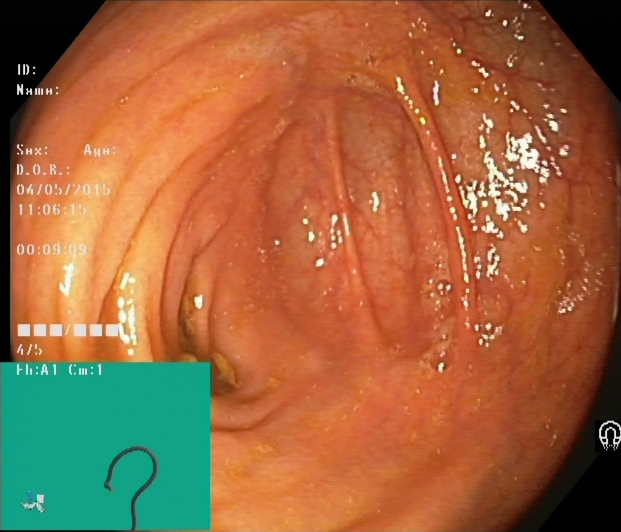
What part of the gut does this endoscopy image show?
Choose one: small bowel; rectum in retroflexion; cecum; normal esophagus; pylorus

cecum